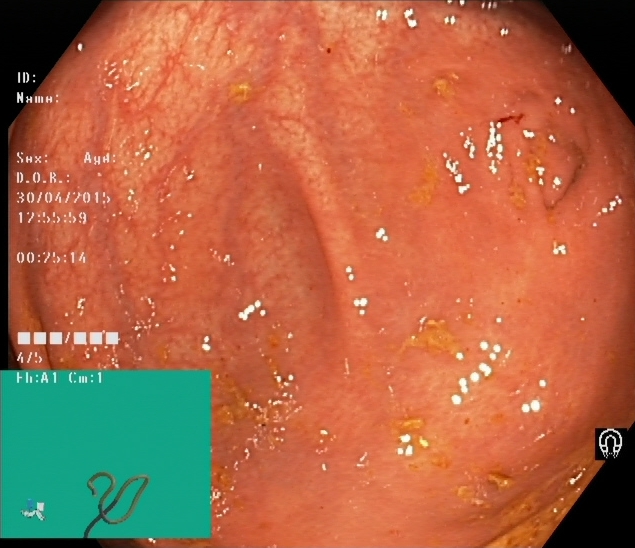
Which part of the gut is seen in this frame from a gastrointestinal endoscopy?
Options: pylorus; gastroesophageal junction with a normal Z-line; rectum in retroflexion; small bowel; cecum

cecum